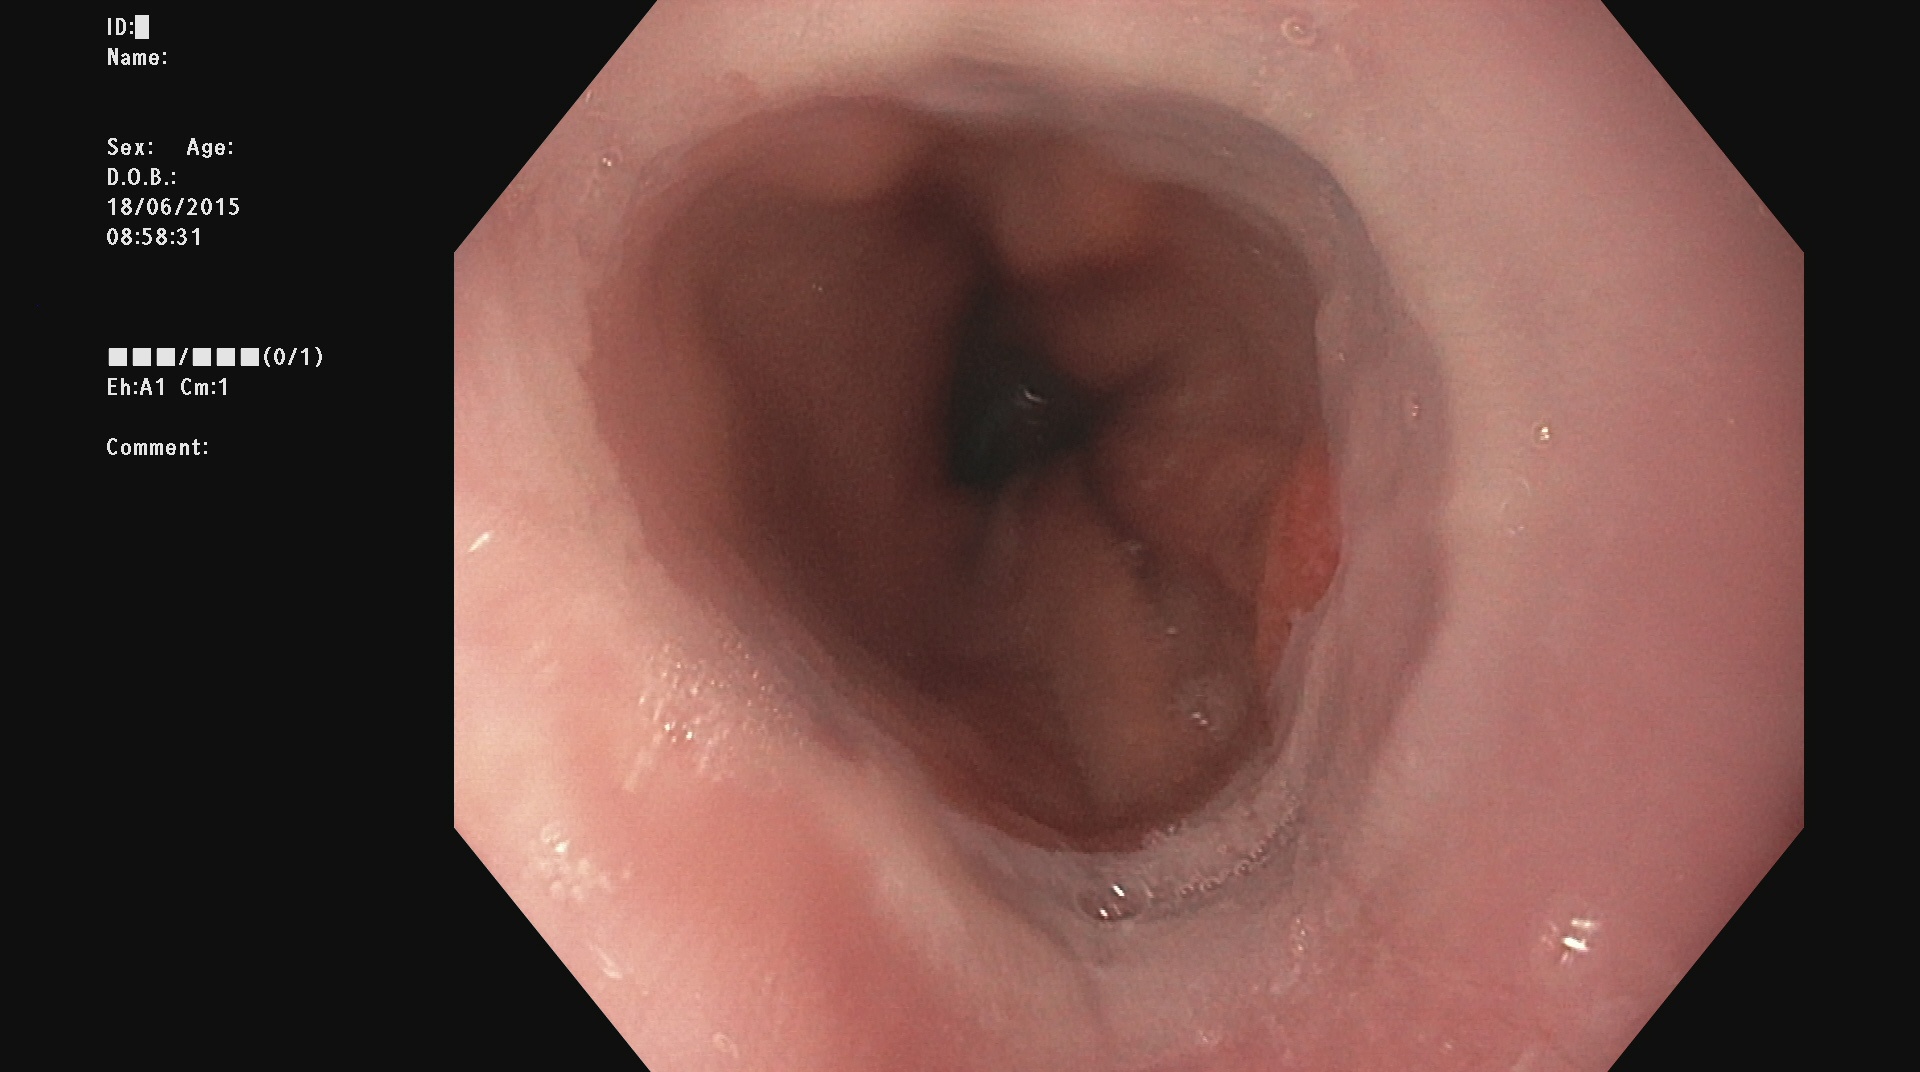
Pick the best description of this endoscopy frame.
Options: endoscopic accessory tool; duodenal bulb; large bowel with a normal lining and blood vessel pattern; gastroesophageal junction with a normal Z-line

gastroesophageal junction with a normal Z-line